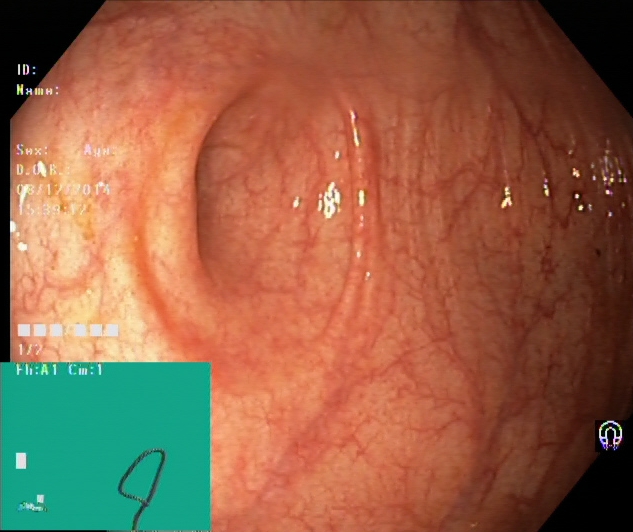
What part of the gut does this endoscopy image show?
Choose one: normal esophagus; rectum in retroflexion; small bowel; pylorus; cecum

cecum